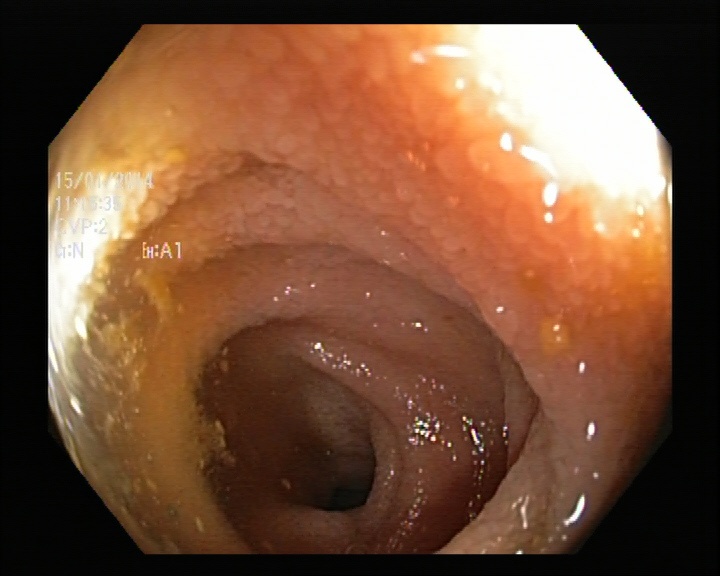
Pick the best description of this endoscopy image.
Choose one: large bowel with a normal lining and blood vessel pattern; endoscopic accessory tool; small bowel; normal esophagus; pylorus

small bowel